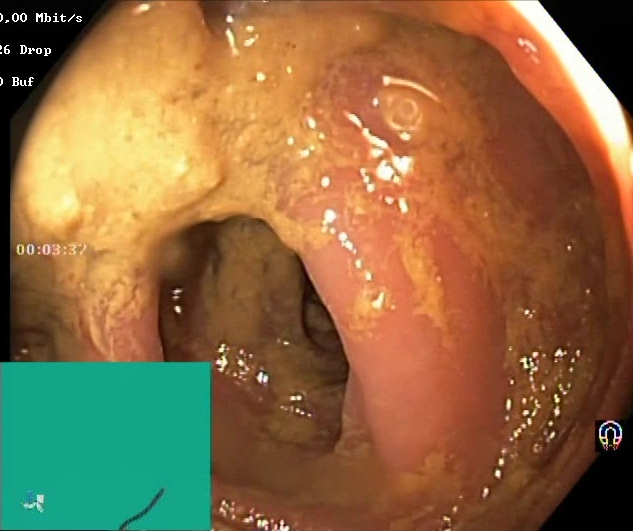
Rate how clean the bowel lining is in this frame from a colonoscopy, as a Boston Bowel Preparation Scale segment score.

Boston Bowel Preparation Scale score 0–1 (inadequate preparation)